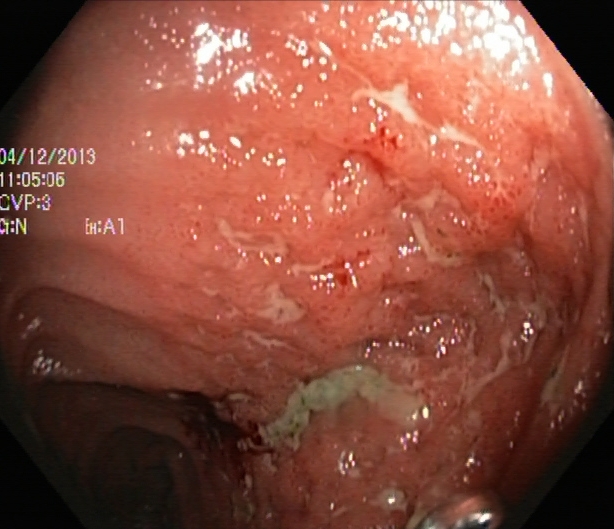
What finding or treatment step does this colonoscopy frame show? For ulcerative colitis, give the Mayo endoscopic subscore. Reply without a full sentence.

ulcerative colitis, Mayo endoscopic subscore 3